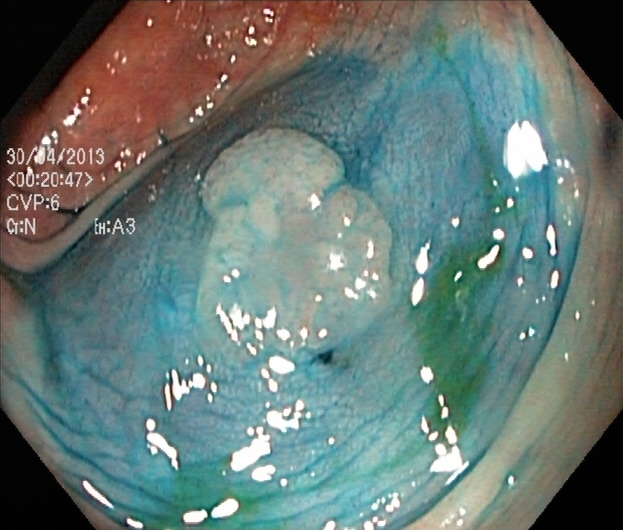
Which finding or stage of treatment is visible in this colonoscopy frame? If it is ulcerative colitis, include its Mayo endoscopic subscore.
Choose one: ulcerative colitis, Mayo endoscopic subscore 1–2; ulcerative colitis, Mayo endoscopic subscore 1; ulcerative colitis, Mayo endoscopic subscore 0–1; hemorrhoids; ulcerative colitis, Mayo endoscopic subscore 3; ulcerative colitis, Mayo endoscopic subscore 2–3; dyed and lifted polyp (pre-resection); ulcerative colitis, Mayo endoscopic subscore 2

dyed and lifted polyp (pre-resection)